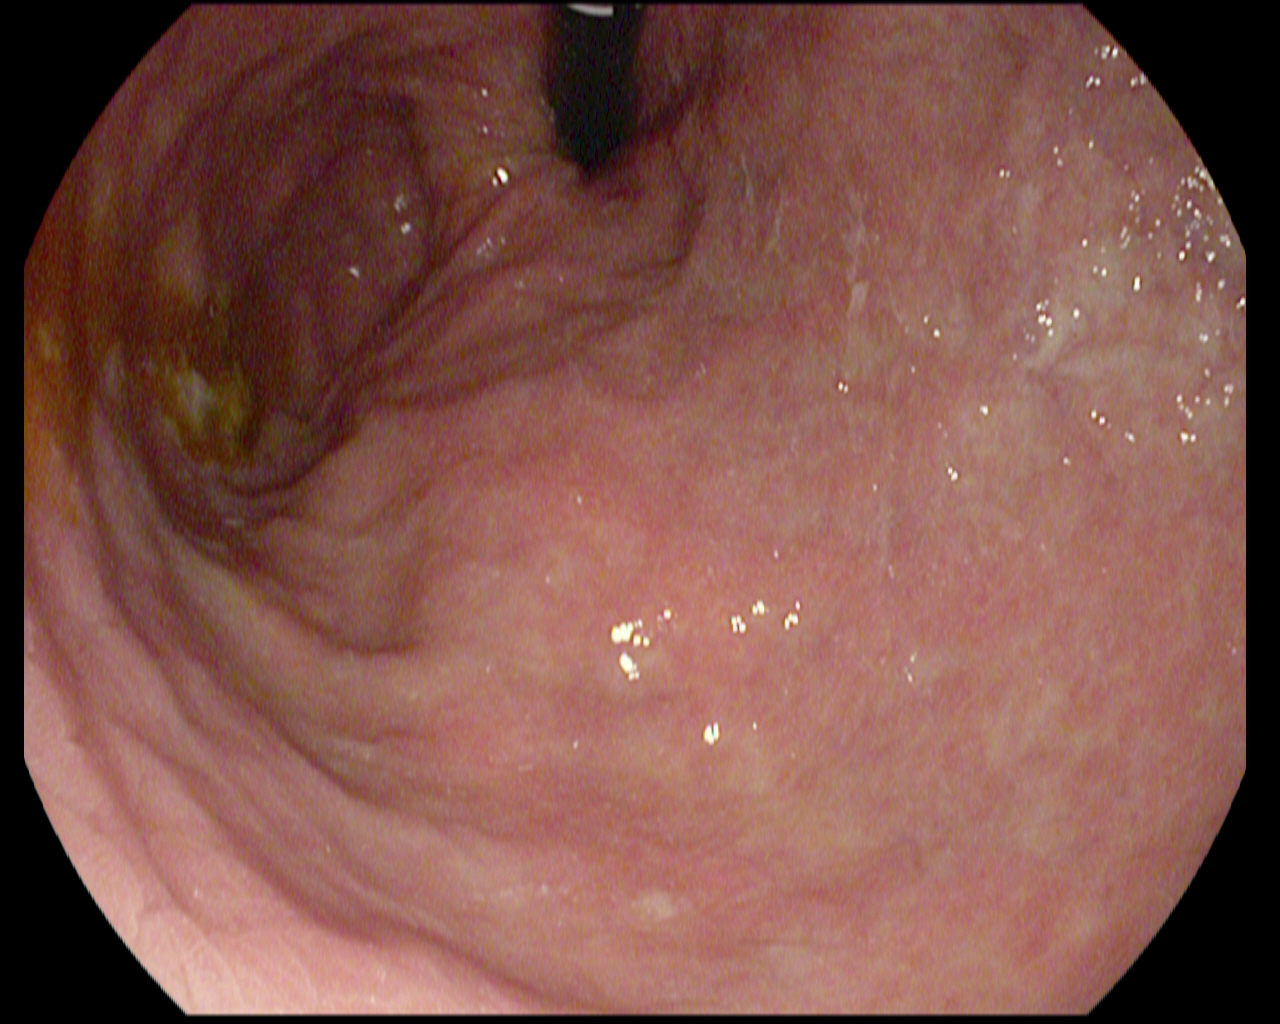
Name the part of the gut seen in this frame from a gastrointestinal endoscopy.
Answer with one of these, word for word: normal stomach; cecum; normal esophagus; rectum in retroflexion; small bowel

normal stomach